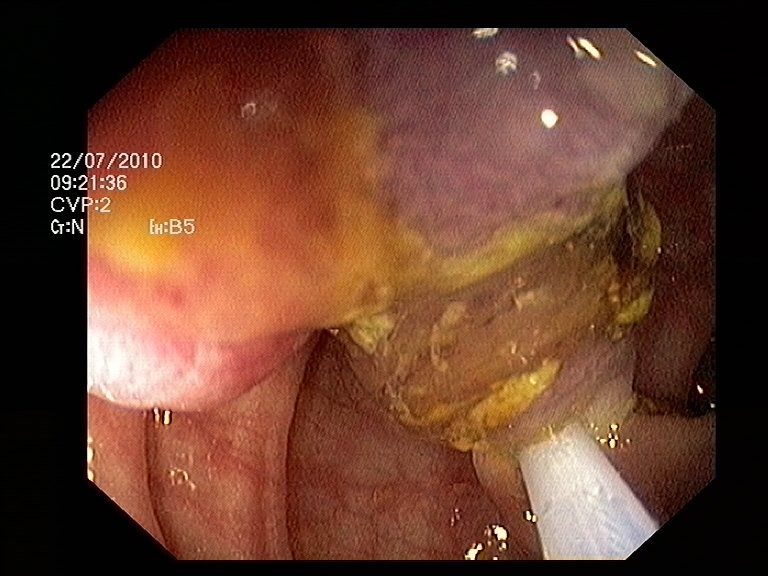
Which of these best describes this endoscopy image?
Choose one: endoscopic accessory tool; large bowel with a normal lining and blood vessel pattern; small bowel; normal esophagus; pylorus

endoscopic accessory tool